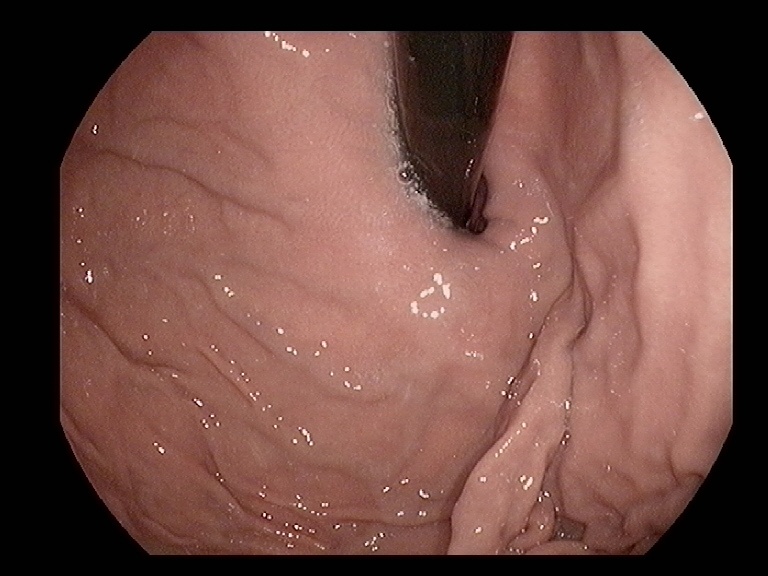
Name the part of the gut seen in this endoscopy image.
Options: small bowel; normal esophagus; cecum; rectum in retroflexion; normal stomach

normal stomach